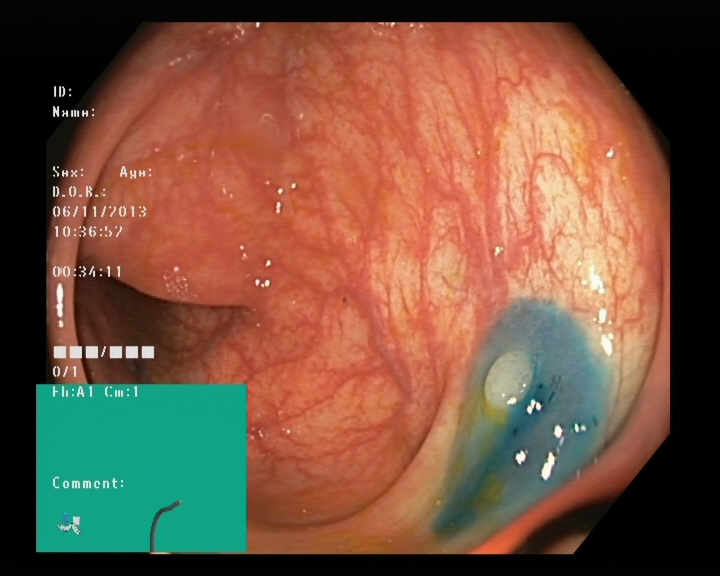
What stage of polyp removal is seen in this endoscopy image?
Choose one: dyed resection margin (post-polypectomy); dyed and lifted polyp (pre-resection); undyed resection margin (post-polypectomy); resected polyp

dyed and lifted polyp (pre-resection)